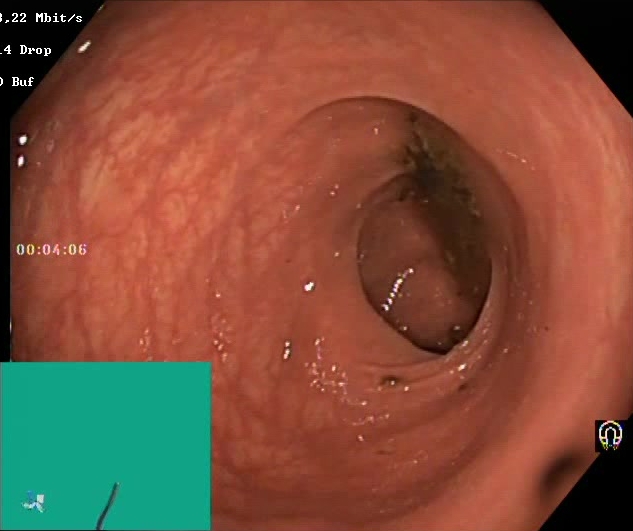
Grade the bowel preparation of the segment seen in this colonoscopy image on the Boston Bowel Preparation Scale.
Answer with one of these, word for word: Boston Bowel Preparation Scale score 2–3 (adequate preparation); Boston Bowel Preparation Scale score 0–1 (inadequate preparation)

Boston Bowel Preparation Scale score 0–1 (inadequate preparation)